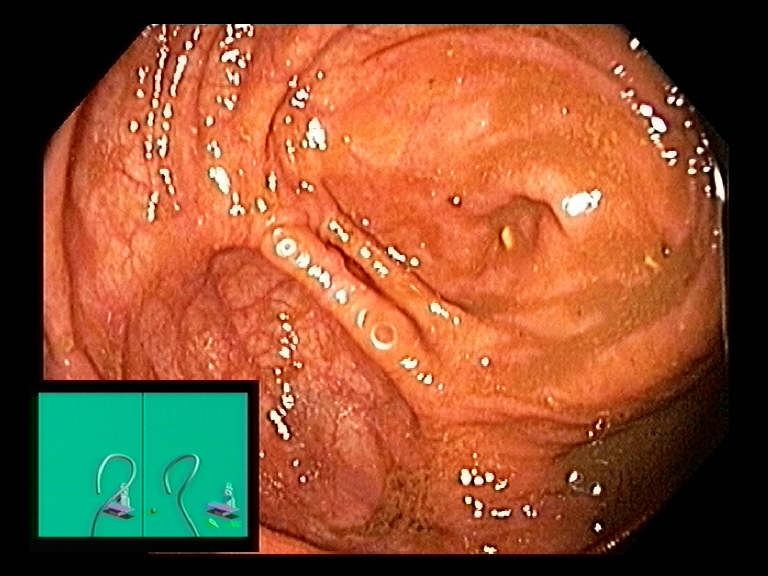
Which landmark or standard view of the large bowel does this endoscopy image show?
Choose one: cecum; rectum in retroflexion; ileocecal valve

cecum